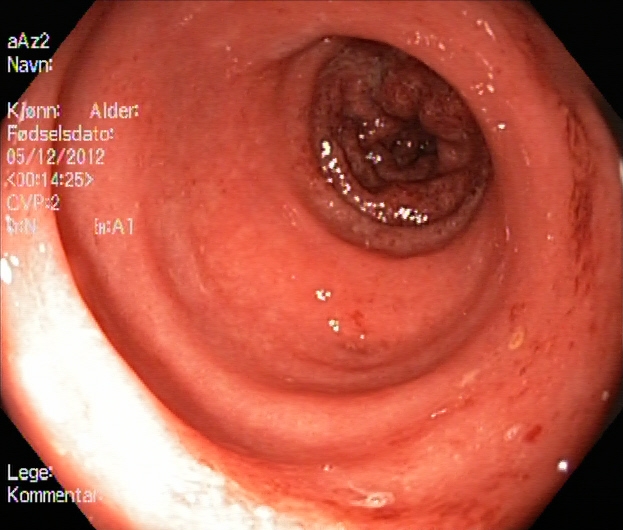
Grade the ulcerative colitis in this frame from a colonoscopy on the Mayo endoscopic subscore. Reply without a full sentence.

ulcerative colitis, Mayo endoscopic subscore 2